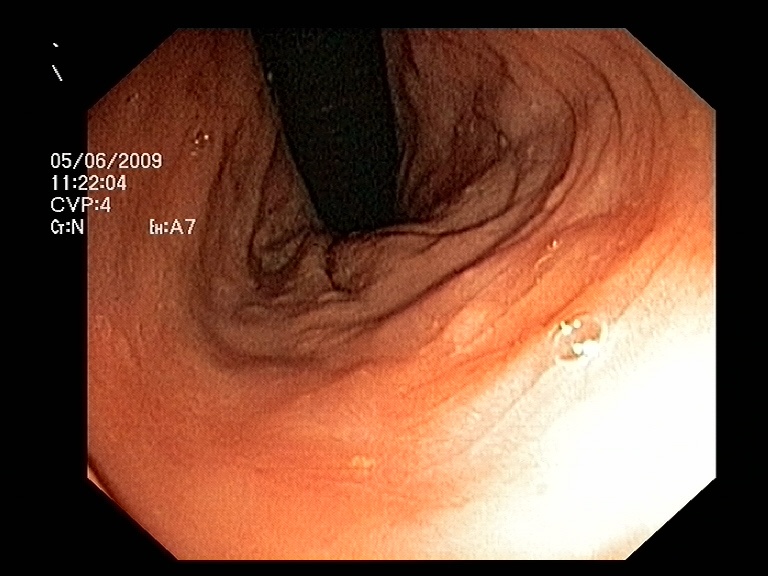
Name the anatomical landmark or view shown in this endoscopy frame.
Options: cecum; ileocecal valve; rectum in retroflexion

rectum in retroflexion